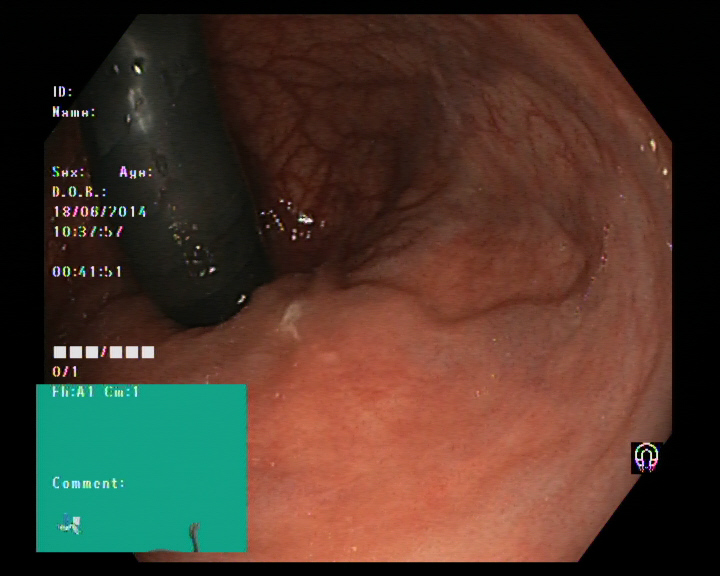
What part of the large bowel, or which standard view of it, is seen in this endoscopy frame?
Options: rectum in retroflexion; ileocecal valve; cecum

rectum in retroflexion